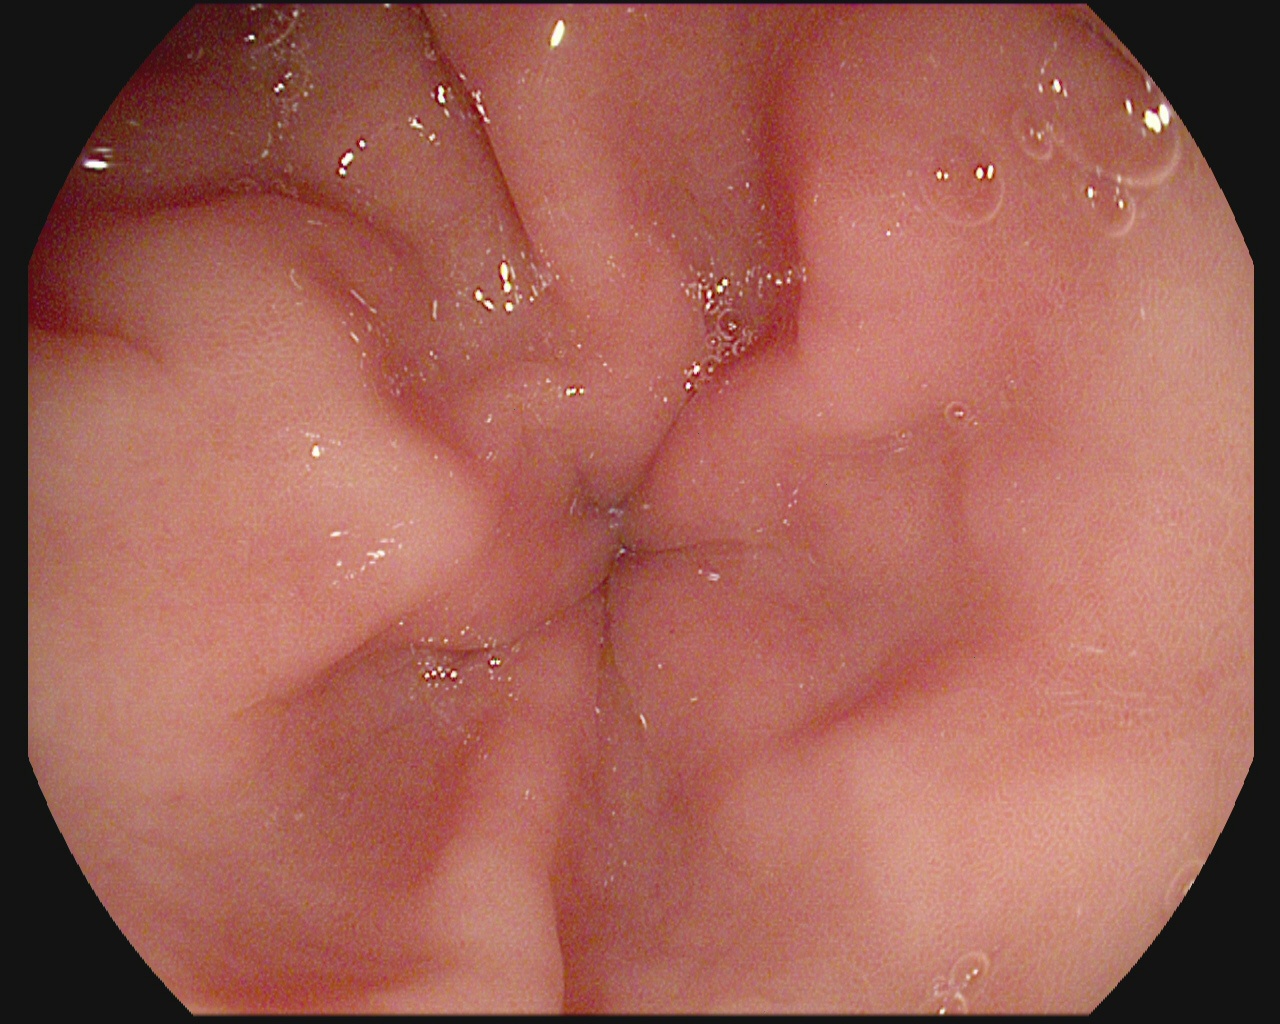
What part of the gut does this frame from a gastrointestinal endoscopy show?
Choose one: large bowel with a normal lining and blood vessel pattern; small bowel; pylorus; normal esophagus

pylorus